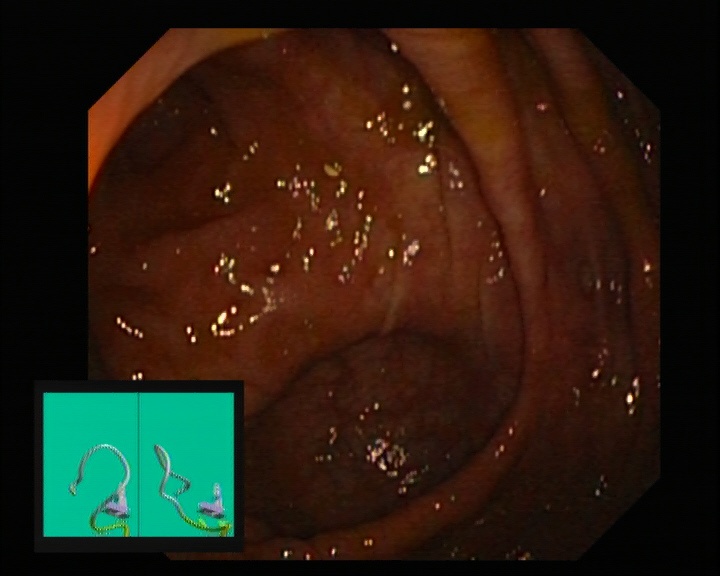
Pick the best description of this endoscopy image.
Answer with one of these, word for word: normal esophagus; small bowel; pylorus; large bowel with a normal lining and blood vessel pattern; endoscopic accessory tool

large bowel with a normal lining and blood vessel pattern